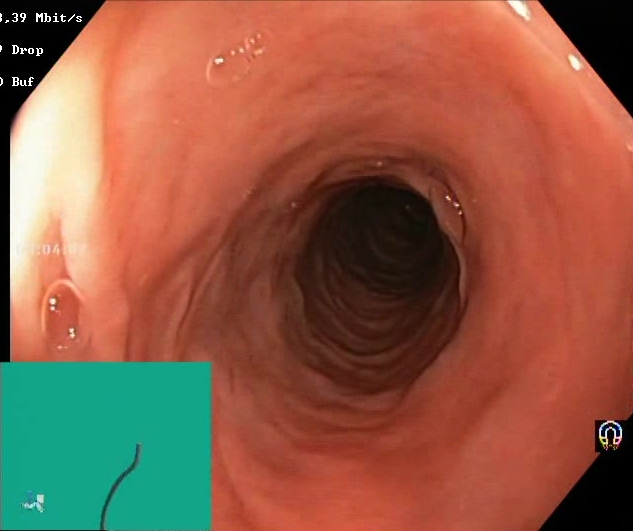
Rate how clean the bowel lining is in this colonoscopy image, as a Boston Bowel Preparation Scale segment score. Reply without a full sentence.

Boston Bowel Preparation Scale score 2–3 (adequate preparation)